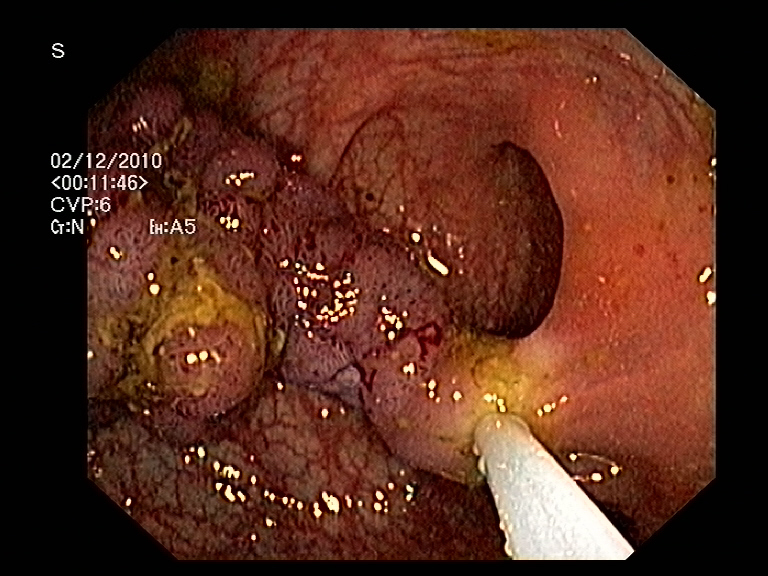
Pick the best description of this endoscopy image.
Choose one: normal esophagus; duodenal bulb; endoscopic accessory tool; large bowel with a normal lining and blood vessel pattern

endoscopic accessory tool